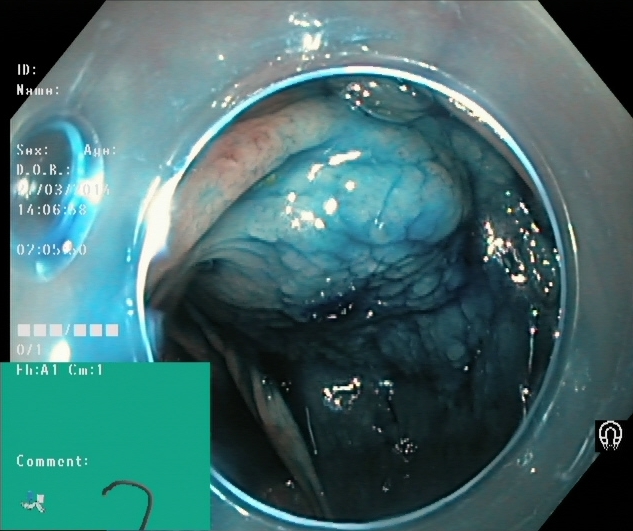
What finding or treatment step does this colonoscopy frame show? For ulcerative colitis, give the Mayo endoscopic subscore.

dyed and lifted polyp (pre-resection)